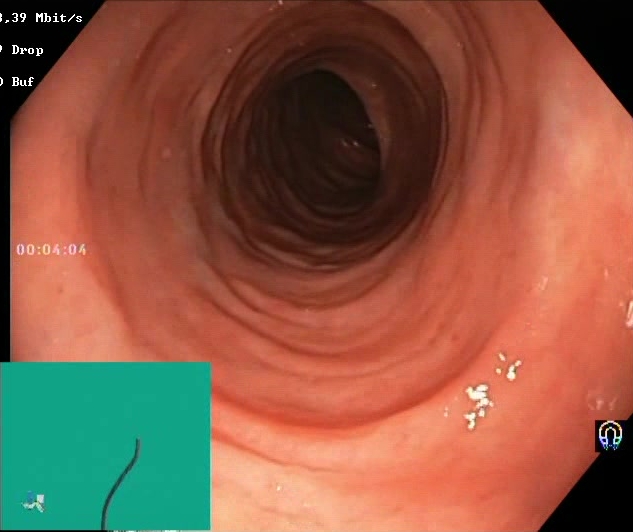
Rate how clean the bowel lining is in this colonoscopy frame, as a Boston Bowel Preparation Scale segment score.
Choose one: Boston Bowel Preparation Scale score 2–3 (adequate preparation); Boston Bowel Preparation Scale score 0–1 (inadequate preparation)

Boston Bowel Preparation Scale score 2–3 (adequate preparation)